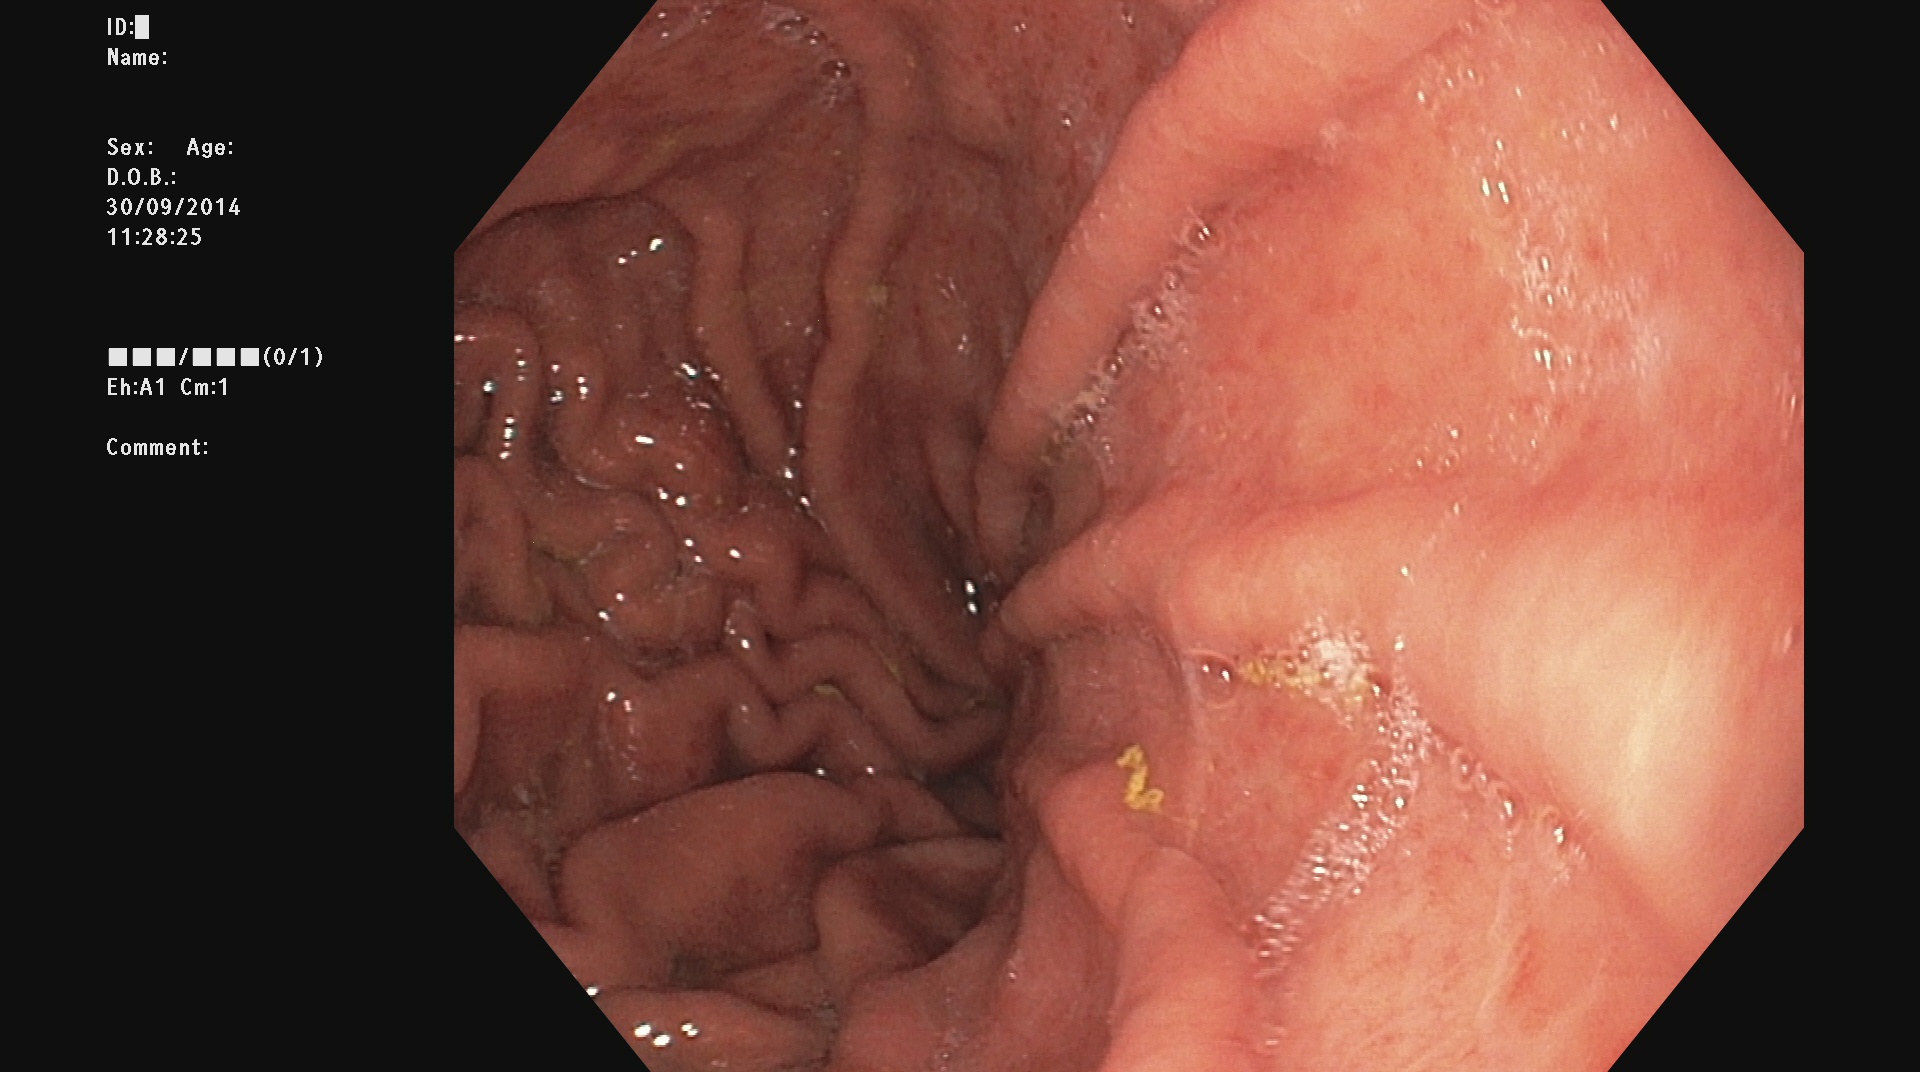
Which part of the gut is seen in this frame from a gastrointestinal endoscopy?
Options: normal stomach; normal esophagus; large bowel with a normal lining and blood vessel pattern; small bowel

normal stomach